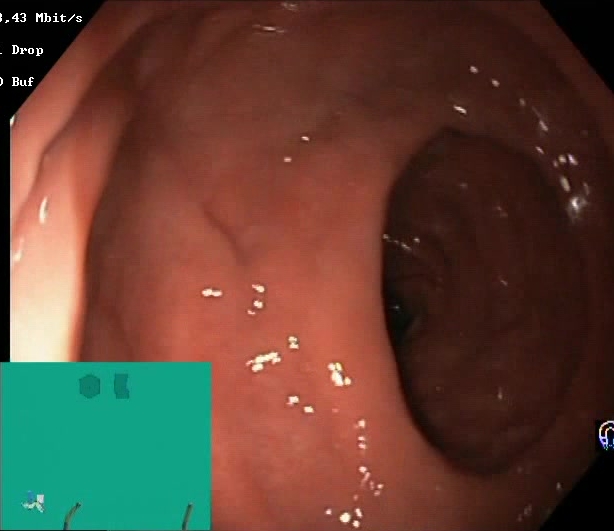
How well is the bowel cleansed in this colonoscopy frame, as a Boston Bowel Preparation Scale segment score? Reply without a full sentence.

Boston Bowel Preparation Scale score 2–3 (adequate preparation)